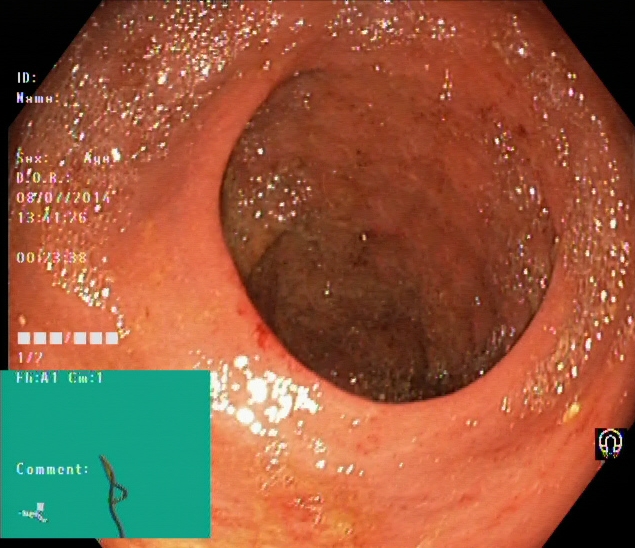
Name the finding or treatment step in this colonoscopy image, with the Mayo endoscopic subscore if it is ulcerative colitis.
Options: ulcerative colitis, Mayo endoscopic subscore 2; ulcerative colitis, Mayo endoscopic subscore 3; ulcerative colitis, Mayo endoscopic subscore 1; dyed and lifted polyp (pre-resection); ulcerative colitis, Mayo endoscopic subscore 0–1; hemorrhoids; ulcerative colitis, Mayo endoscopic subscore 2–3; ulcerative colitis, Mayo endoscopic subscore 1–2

ulcerative colitis, Mayo endoscopic subscore 1